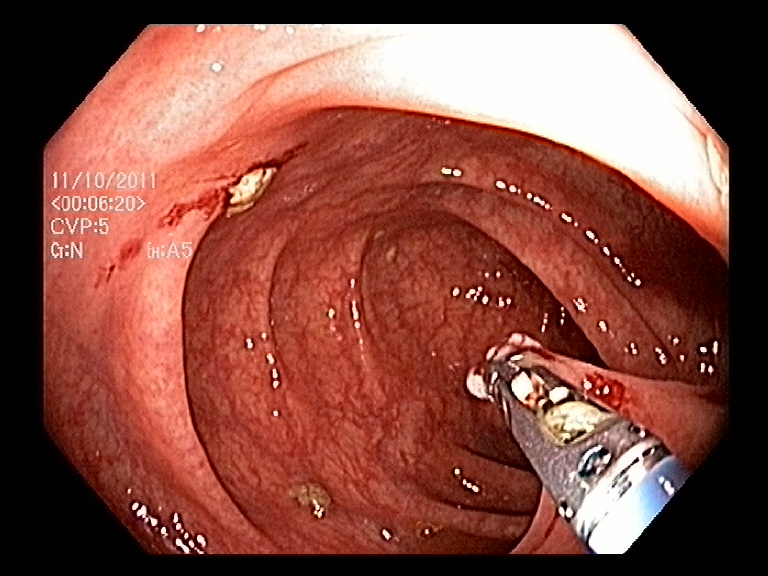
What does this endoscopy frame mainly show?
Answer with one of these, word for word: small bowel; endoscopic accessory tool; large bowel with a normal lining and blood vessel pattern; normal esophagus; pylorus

endoscopic accessory tool